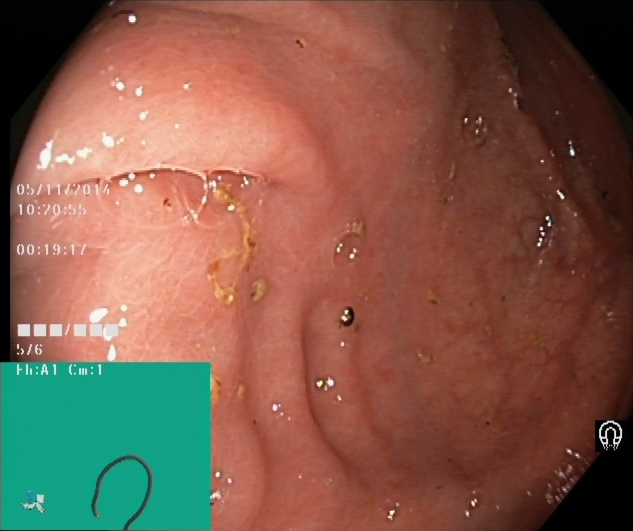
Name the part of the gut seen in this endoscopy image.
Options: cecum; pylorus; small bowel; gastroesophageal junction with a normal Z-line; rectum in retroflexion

cecum